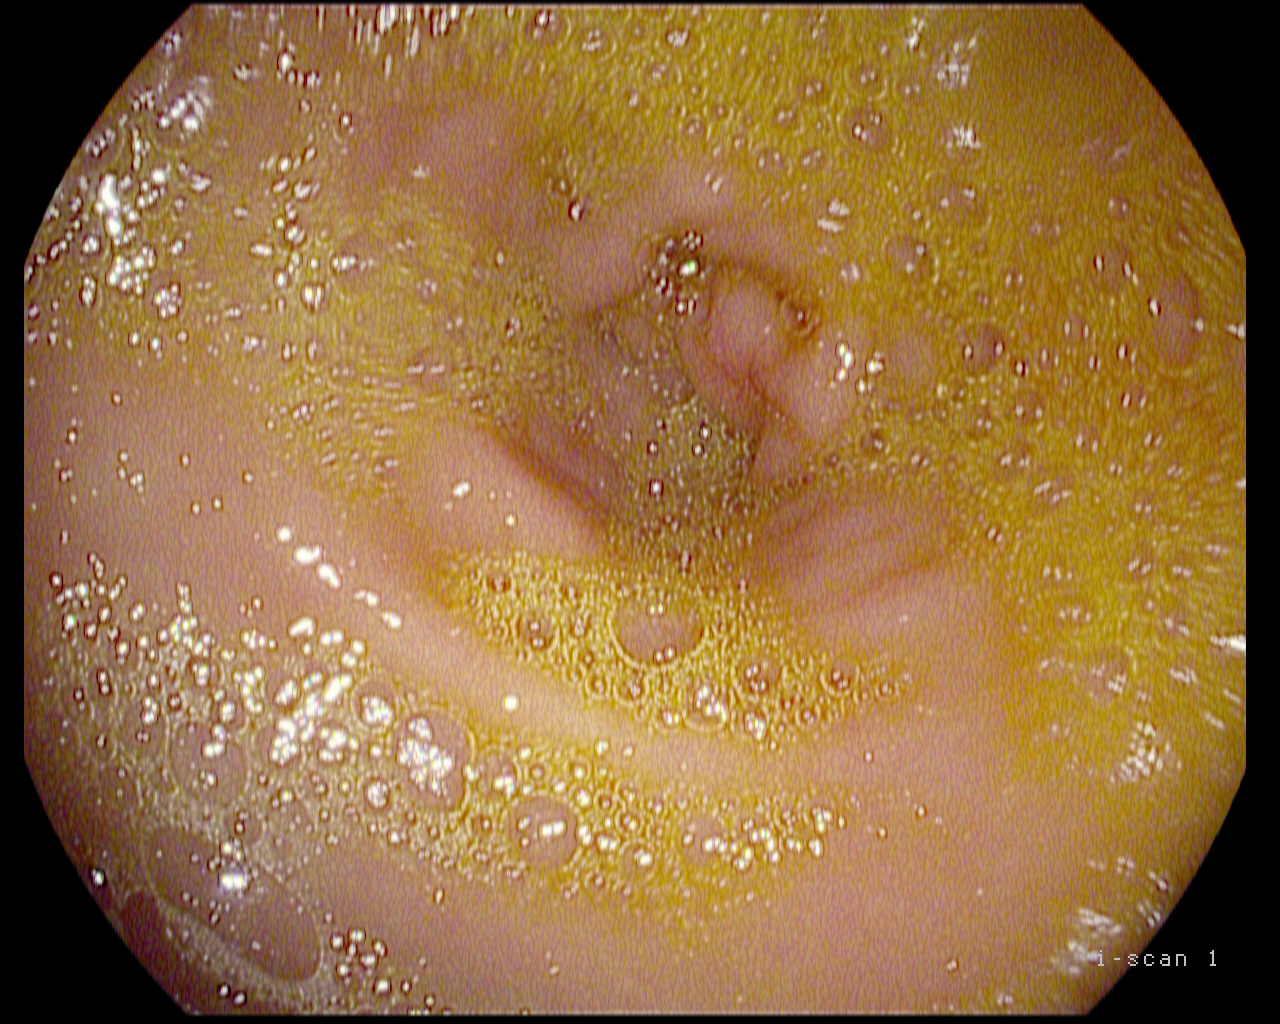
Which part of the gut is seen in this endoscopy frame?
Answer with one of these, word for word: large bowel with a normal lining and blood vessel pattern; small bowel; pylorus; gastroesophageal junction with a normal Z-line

large bowel with a normal lining and blood vessel pattern